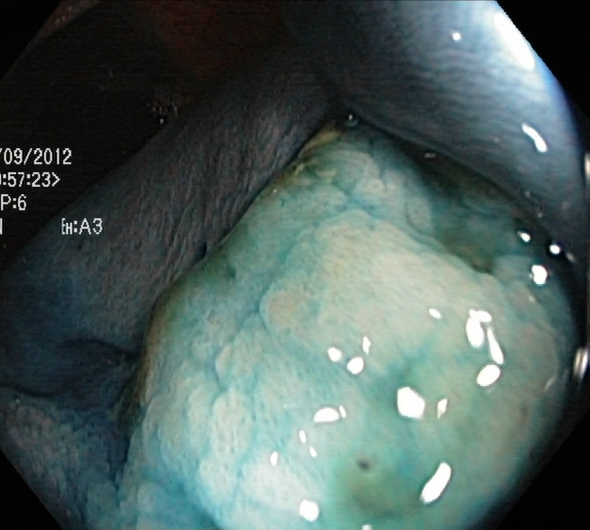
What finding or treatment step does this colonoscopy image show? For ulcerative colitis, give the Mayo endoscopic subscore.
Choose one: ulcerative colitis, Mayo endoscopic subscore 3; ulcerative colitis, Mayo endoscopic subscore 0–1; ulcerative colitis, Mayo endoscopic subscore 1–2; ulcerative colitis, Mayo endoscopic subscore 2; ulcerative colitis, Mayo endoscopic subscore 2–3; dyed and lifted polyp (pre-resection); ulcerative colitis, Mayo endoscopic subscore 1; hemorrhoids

dyed and lifted polyp (pre-resection)